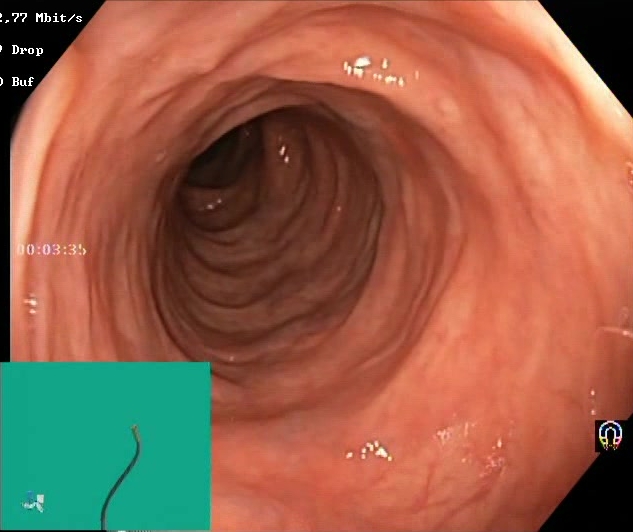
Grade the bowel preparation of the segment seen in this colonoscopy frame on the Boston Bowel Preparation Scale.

Boston Bowel Preparation Scale score 2–3 (adequate preparation)